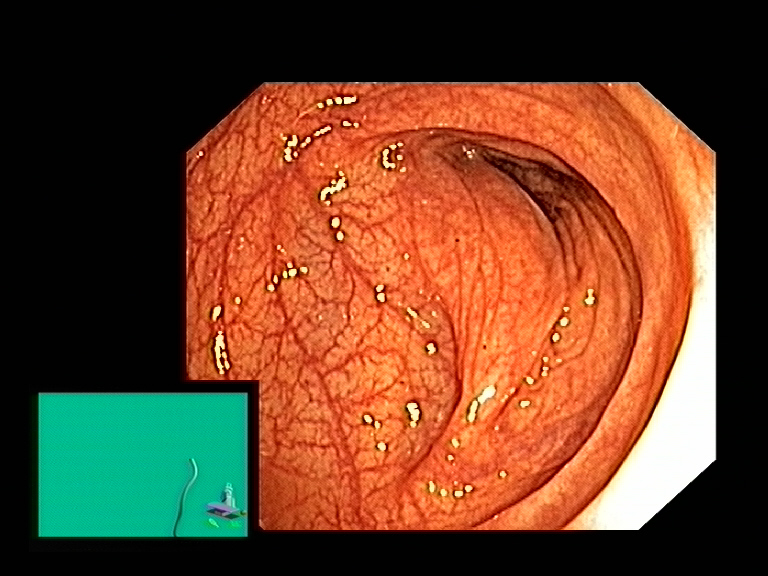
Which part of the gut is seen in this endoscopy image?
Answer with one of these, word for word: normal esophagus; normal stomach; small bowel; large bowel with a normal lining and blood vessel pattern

large bowel with a normal lining and blood vessel pattern